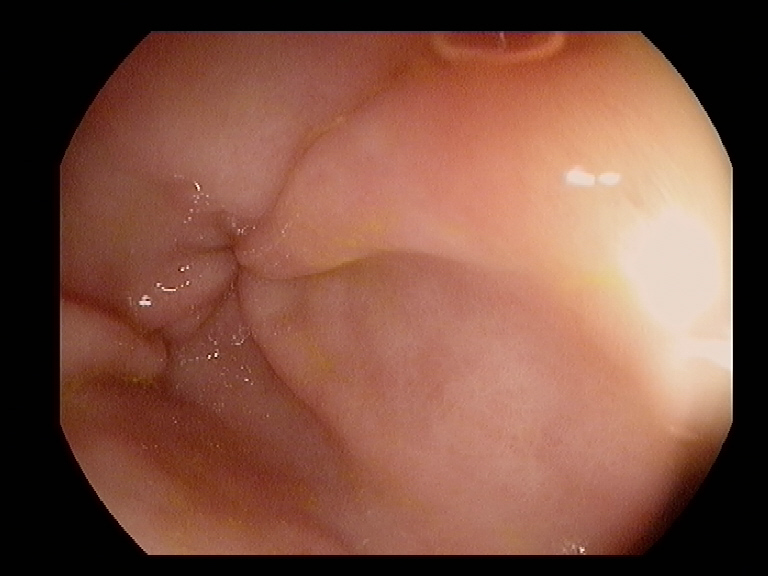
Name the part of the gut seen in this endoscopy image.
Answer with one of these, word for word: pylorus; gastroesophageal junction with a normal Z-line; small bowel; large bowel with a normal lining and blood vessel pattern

pylorus